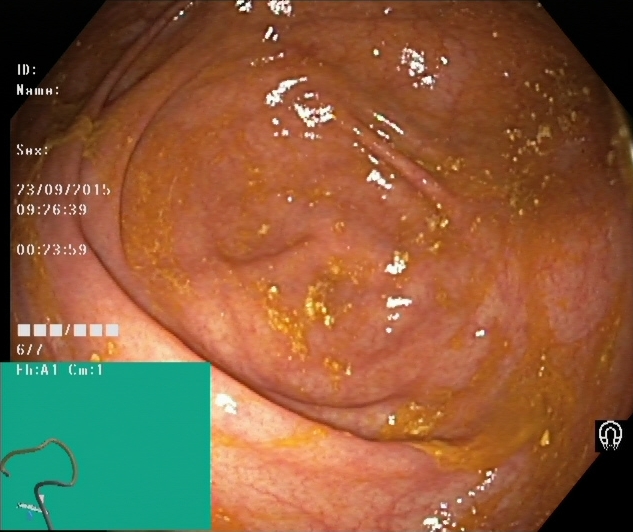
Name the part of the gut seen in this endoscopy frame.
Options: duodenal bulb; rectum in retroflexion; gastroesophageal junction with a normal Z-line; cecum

cecum